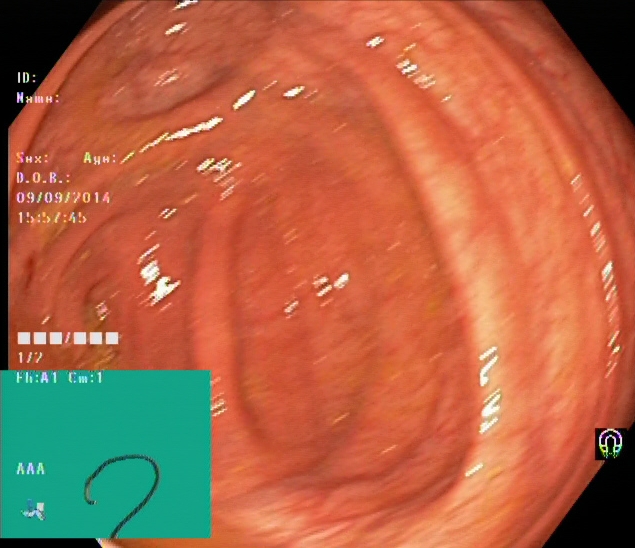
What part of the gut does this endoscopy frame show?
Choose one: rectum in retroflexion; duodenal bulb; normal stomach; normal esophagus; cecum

cecum